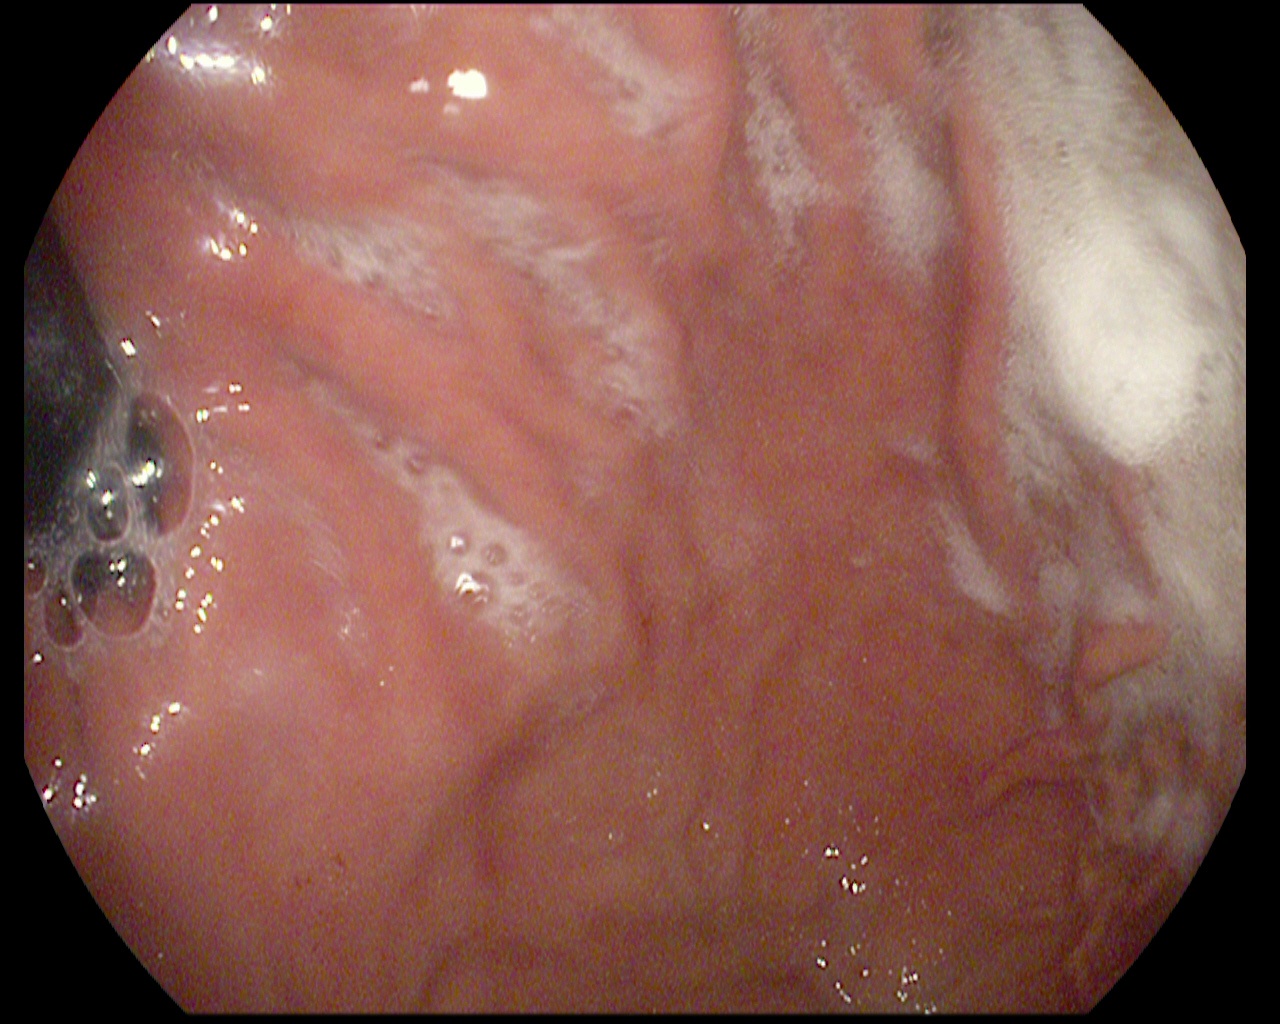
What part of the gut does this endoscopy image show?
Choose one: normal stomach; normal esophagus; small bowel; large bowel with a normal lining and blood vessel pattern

normal stomach